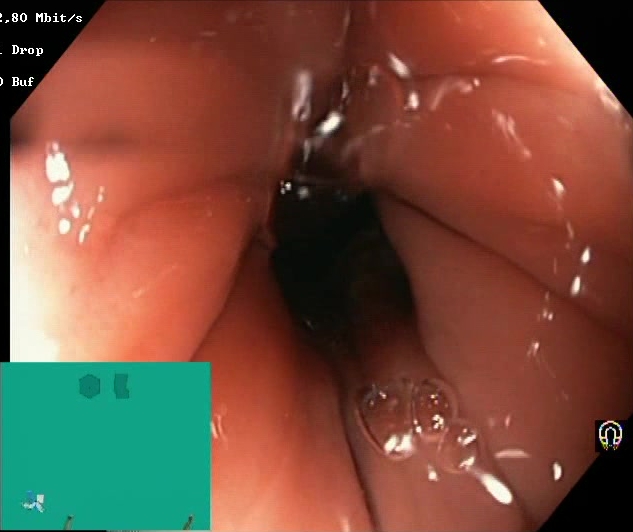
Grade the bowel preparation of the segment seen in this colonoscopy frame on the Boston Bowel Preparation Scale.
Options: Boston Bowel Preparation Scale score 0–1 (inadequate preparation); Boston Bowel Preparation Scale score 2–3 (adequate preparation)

Boston Bowel Preparation Scale score 2–3 (adequate preparation)